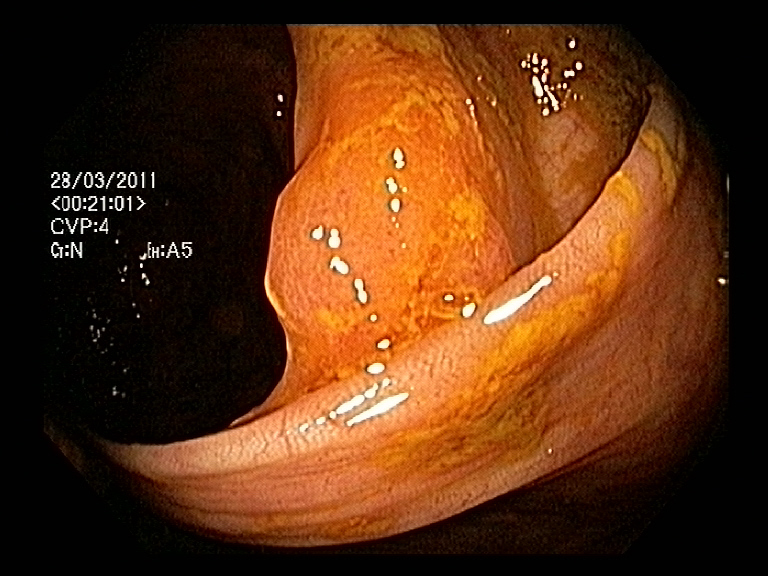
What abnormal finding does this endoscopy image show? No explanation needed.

colon polyp